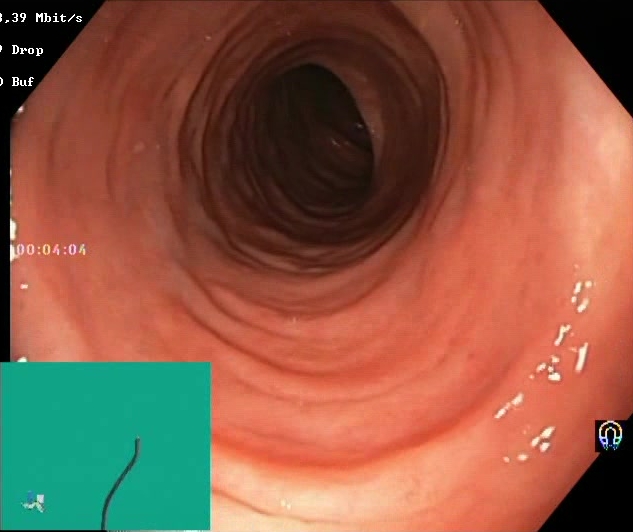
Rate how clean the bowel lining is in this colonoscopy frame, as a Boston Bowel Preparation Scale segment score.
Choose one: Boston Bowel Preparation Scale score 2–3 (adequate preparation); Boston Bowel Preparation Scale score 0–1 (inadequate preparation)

Boston Bowel Preparation Scale score 2–3 (adequate preparation)